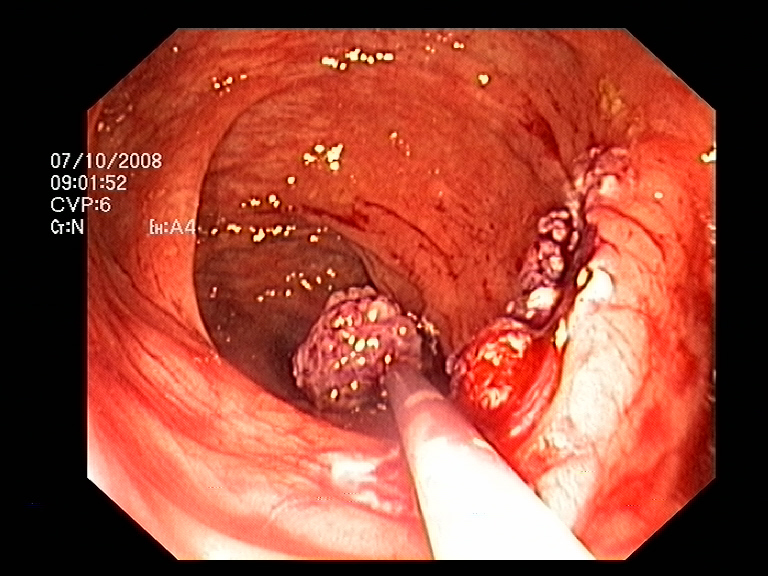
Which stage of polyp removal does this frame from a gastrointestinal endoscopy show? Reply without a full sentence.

resected polyp